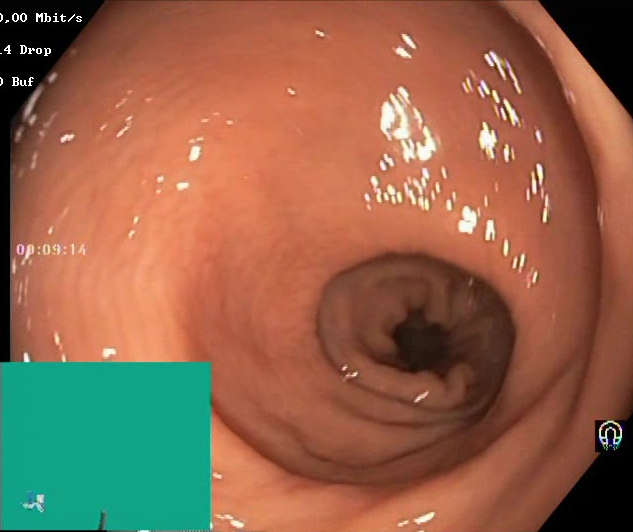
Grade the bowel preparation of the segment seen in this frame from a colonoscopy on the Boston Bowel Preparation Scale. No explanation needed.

Boston Bowel Preparation Scale score 2–3 (adequate preparation)